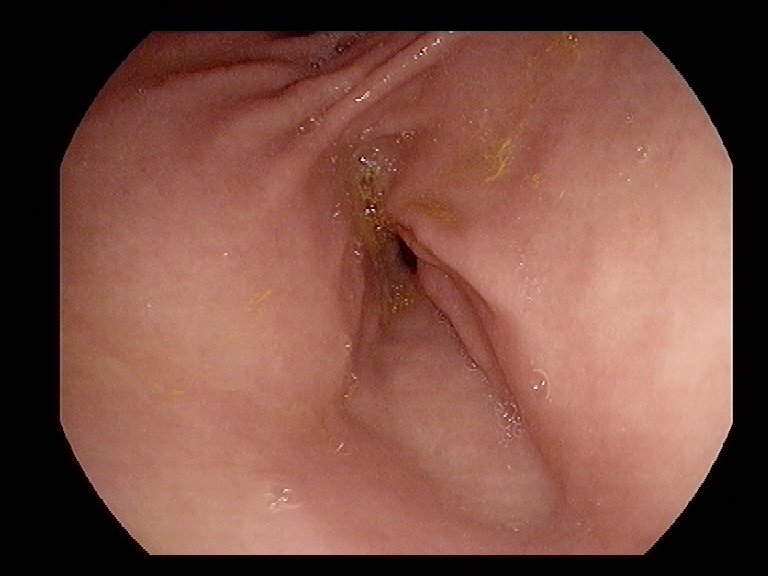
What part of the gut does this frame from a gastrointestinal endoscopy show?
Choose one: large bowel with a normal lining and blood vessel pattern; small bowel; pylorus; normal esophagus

pylorus